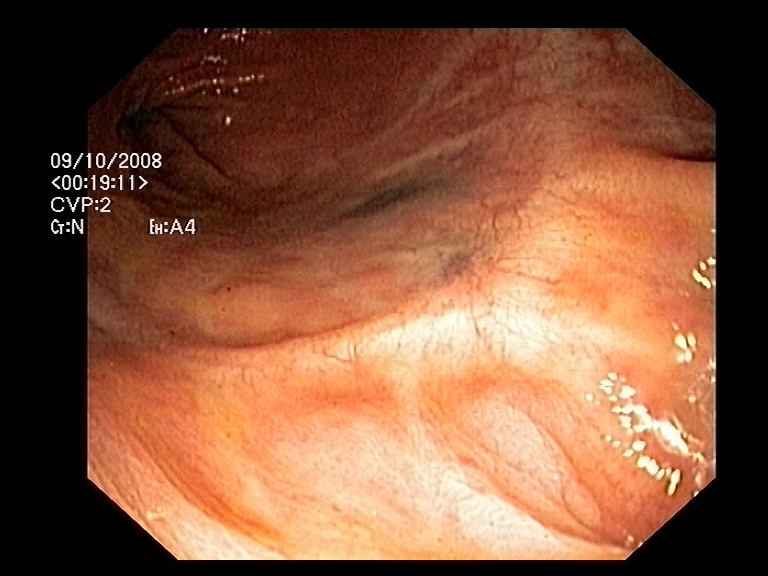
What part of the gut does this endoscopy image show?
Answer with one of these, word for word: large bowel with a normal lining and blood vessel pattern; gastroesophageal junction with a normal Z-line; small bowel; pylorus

large bowel with a normal lining and blood vessel pattern